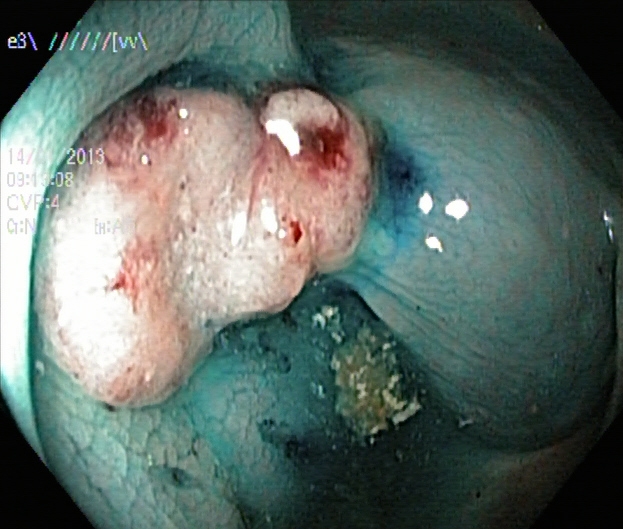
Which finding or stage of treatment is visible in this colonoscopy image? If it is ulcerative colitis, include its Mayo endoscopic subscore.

dyed and lifted polyp (pre-resection)